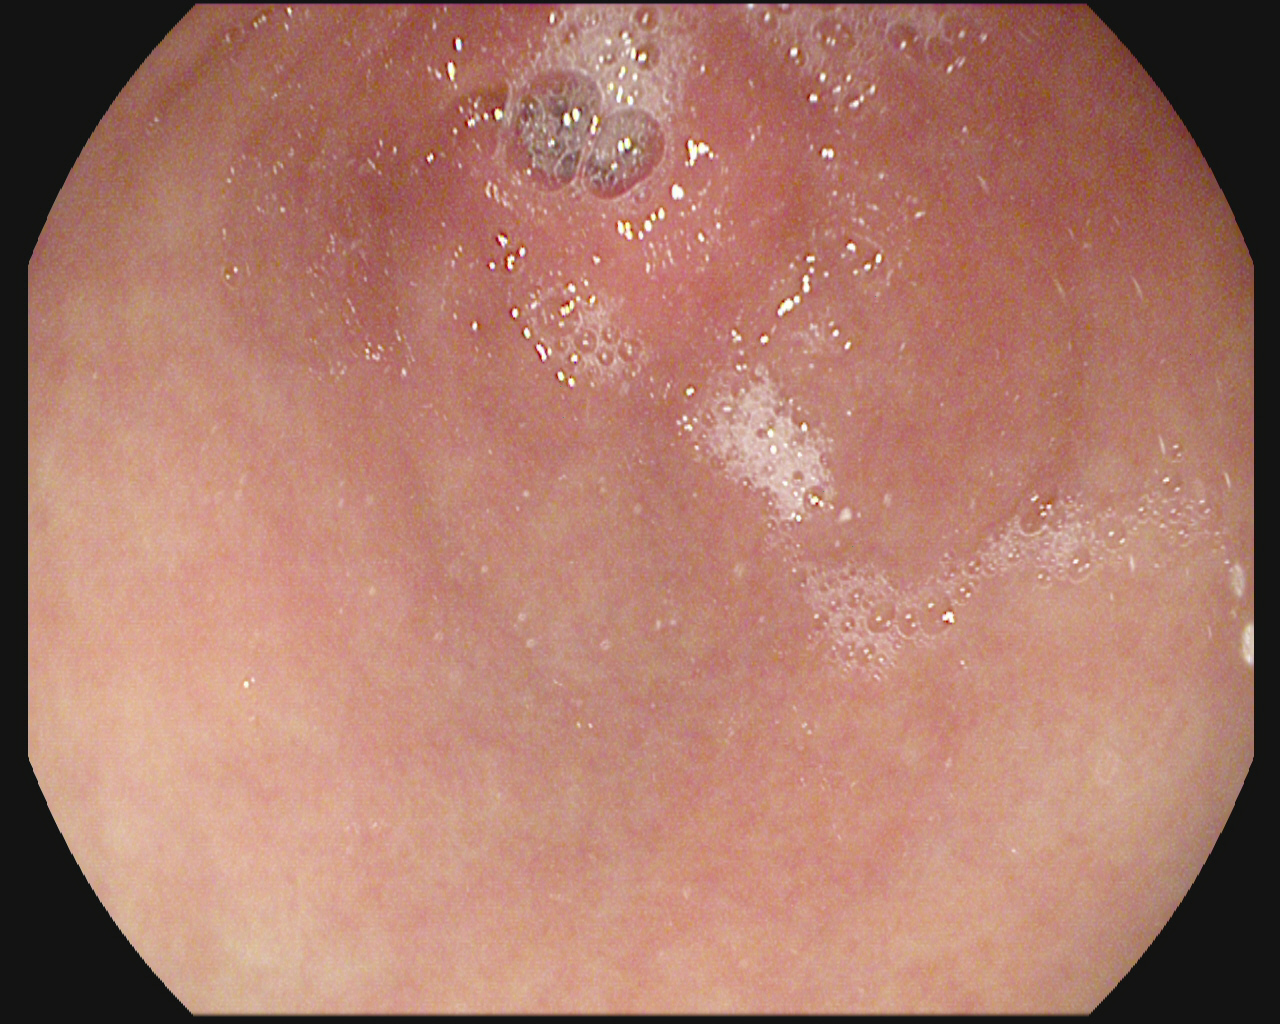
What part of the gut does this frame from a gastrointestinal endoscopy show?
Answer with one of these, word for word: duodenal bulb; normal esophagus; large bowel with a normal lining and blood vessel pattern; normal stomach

normal stomach